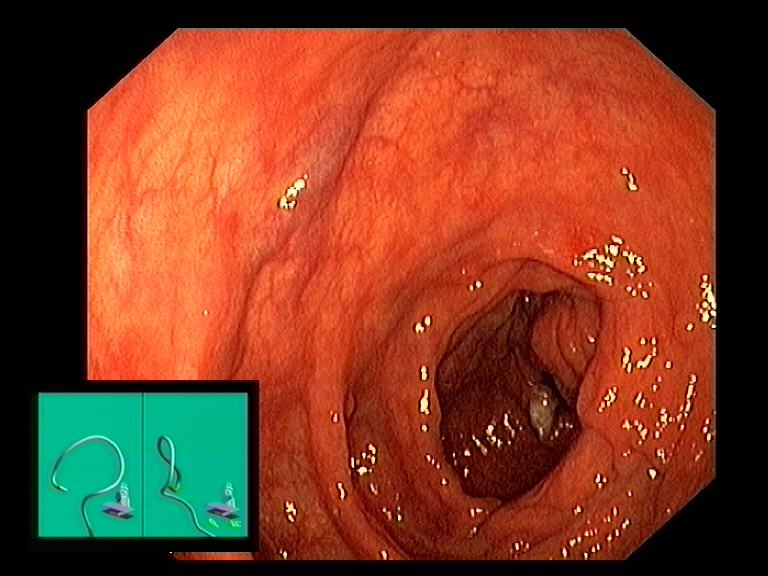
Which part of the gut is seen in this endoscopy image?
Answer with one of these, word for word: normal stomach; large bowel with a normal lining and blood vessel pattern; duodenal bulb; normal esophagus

large bowel with a normal lining and blood vessel pattern